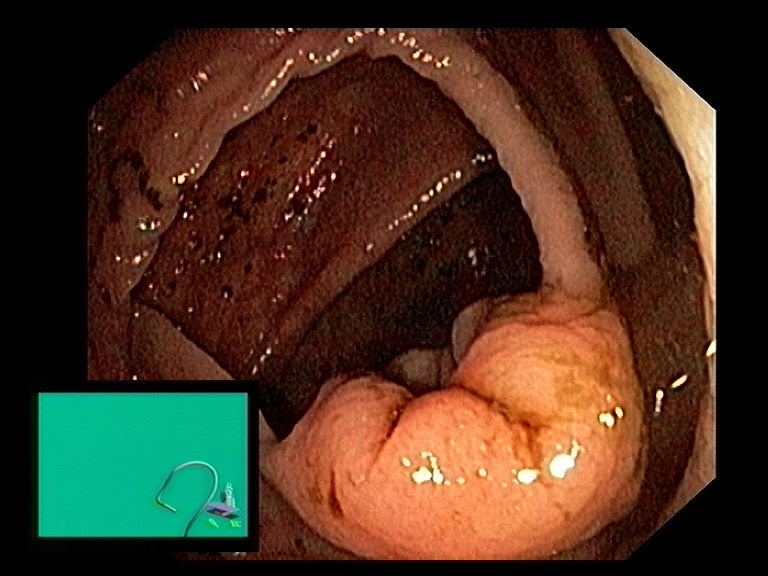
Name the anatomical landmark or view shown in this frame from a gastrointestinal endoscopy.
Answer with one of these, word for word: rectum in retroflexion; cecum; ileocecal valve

ileocecal valve